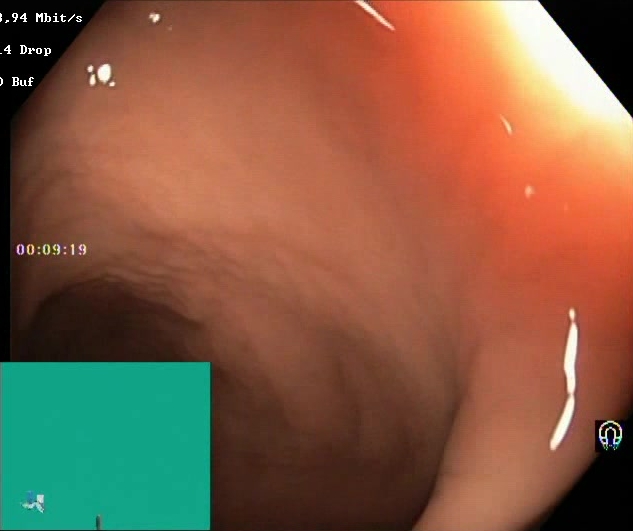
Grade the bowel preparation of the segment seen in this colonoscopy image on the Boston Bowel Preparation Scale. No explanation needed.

Boston Bowel Preparation Scale score 2–3 (adequate preparation)